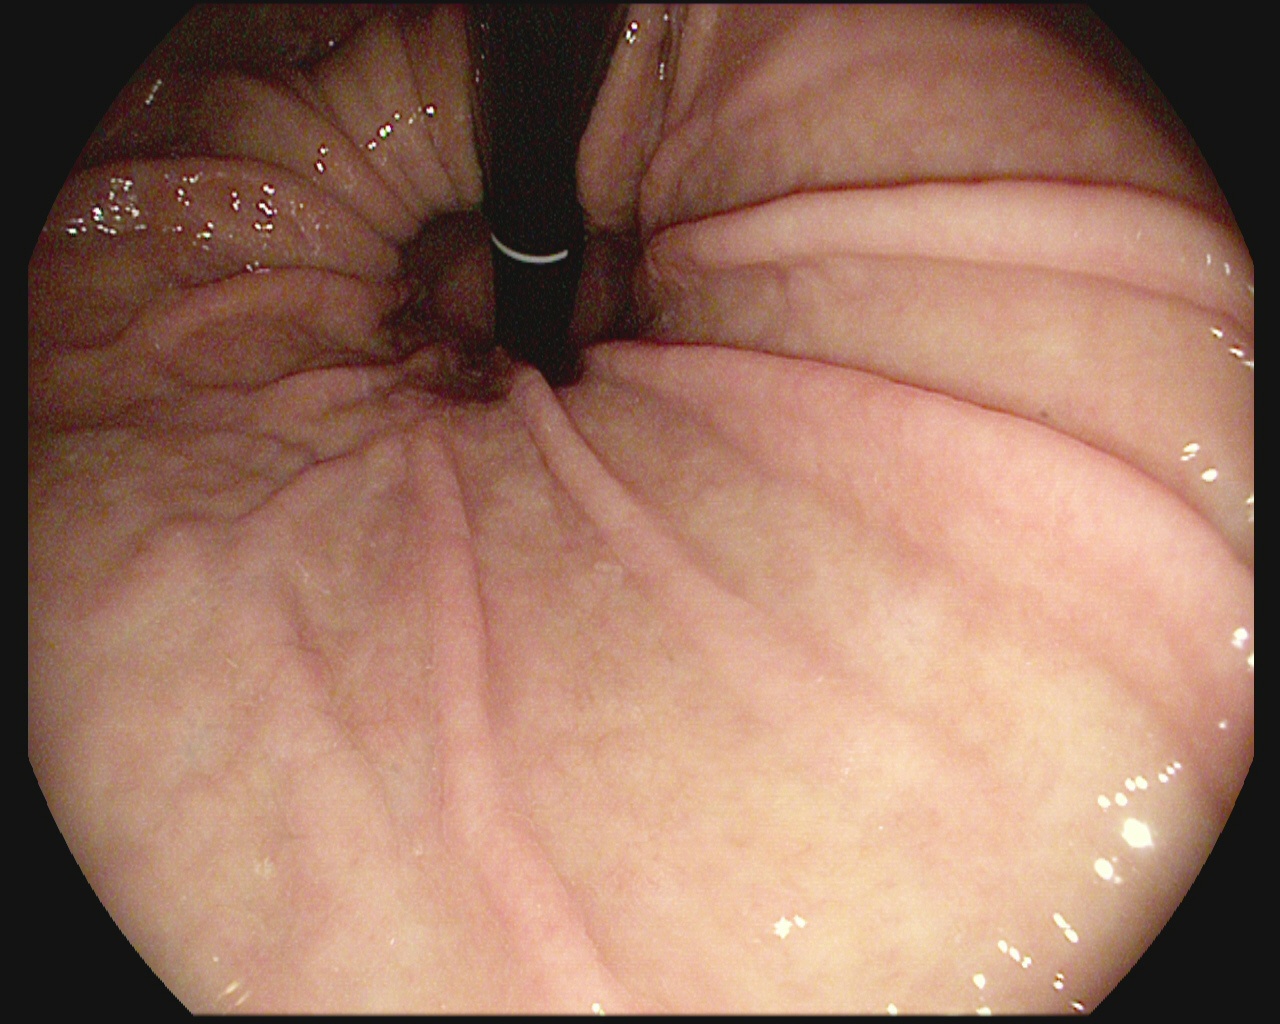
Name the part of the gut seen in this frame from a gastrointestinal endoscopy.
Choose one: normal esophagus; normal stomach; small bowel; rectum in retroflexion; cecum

normal stomach